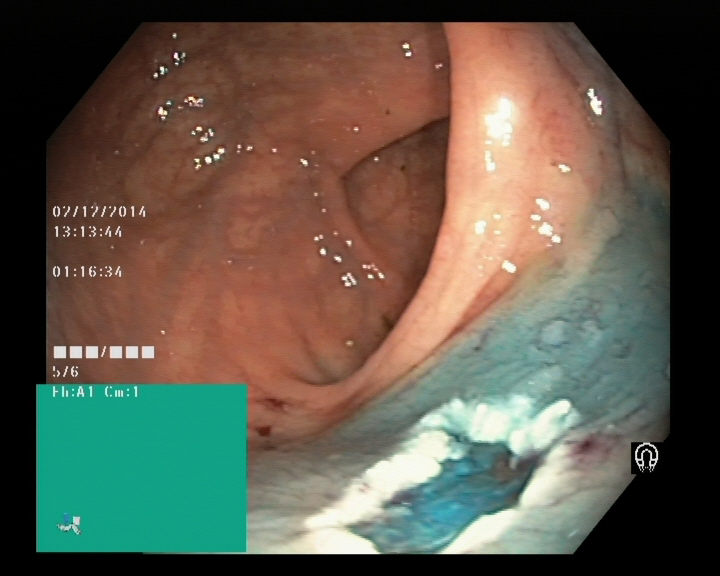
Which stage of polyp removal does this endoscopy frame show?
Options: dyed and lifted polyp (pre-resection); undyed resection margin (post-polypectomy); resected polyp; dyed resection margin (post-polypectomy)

dyed resection margin (post-polypectomy)